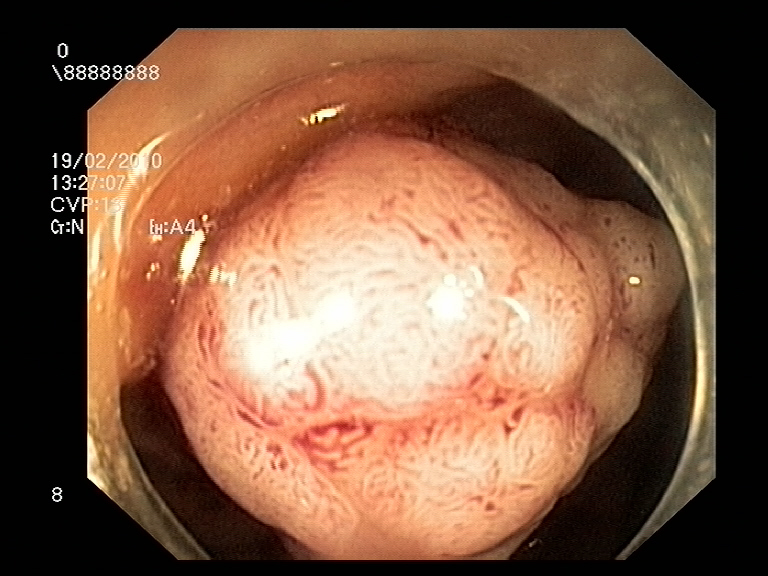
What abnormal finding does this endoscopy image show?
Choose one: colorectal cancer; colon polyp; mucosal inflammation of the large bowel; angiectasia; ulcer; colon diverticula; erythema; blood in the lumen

colon polyp